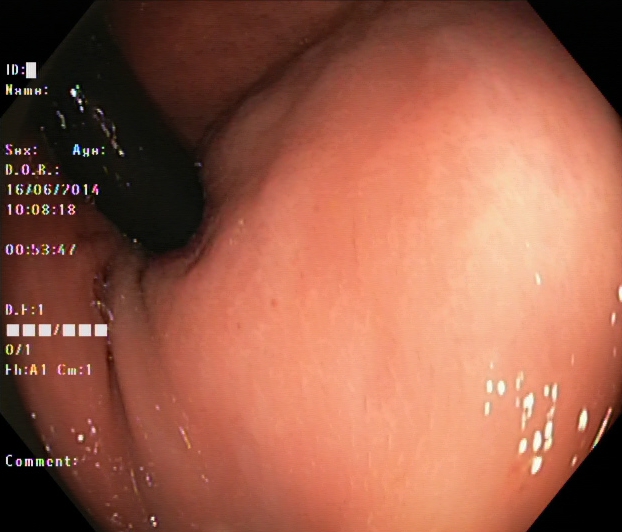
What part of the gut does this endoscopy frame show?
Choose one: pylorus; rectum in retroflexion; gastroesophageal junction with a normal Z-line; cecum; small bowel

rectum in retroflexion